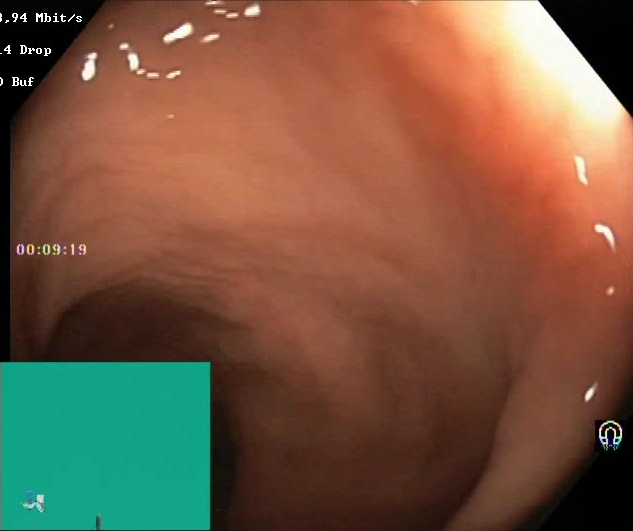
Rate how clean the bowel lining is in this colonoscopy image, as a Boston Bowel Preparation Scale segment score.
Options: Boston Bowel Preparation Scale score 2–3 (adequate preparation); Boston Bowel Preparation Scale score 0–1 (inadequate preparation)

Boston Bowel Preparation Scale score 2–3 (adequate preparation)